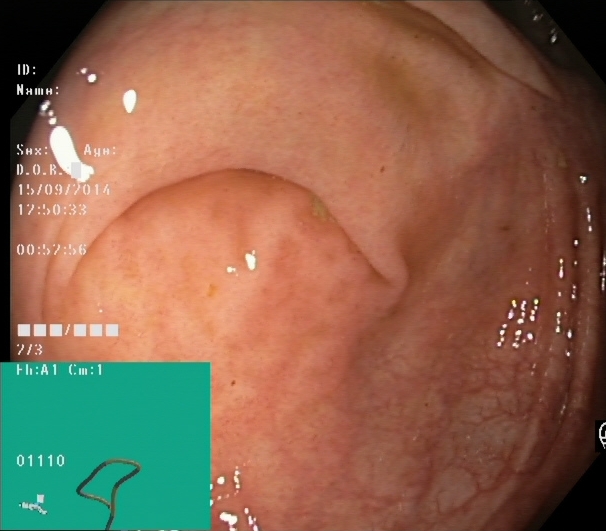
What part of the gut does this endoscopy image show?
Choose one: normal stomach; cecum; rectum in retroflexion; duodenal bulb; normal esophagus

cecum